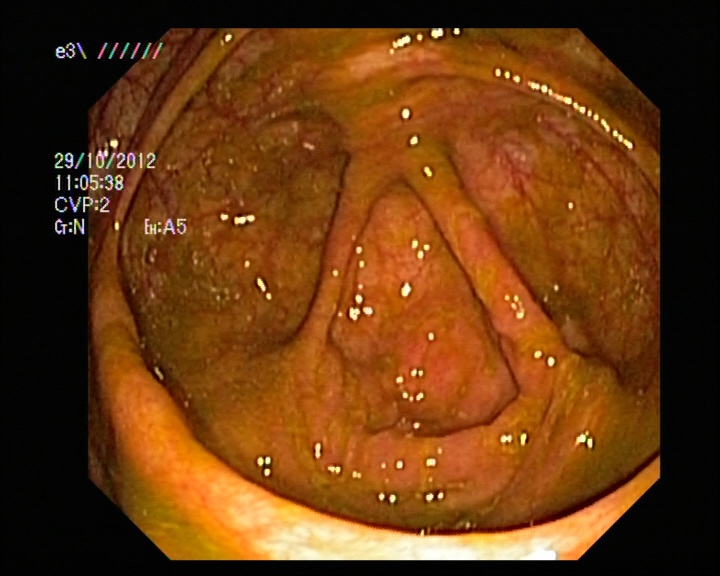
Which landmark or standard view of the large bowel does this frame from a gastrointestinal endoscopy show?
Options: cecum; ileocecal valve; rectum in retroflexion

cecum